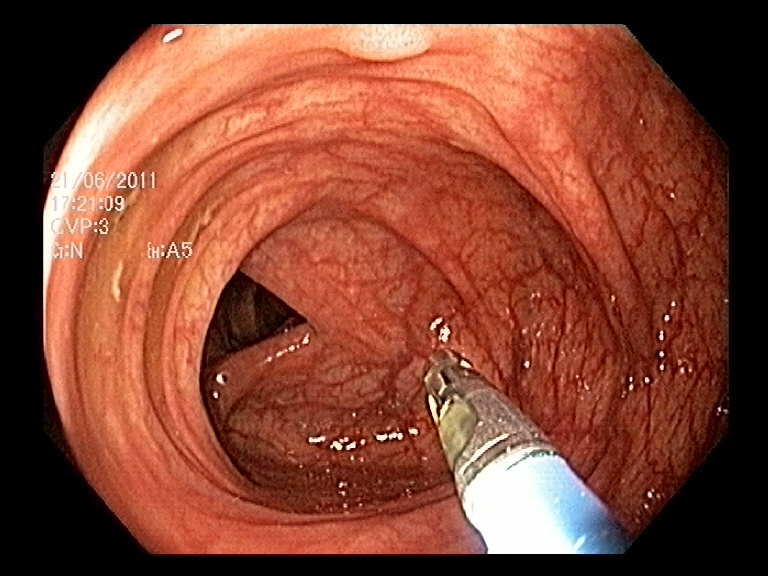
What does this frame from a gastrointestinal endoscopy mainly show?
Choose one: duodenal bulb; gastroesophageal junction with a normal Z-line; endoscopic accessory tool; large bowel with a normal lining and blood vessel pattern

endoscopic accessory tool